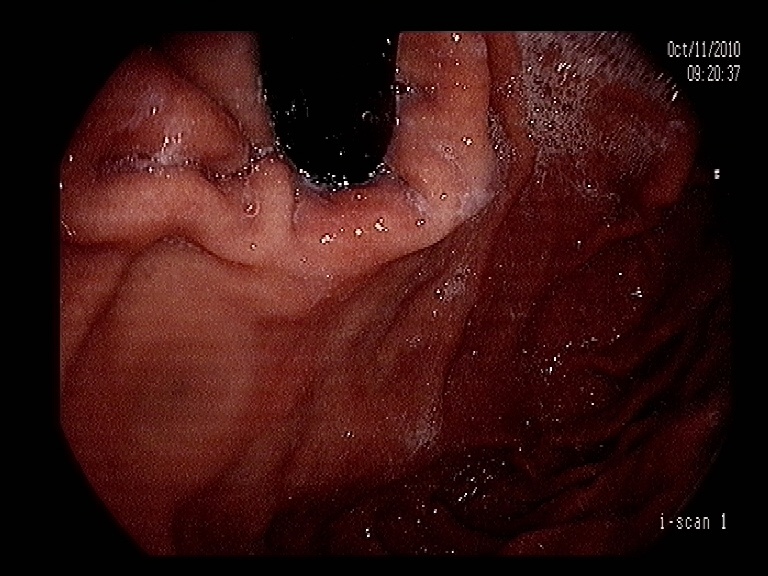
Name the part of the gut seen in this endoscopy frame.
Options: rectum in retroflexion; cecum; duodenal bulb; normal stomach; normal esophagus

normal stomach